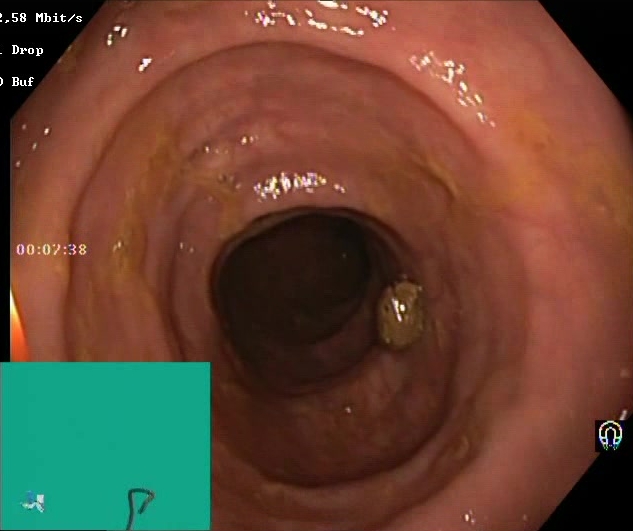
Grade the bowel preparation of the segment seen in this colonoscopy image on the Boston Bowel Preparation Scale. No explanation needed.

Boston Bowel Preparation Scale score 2–3 (adequate preparation)